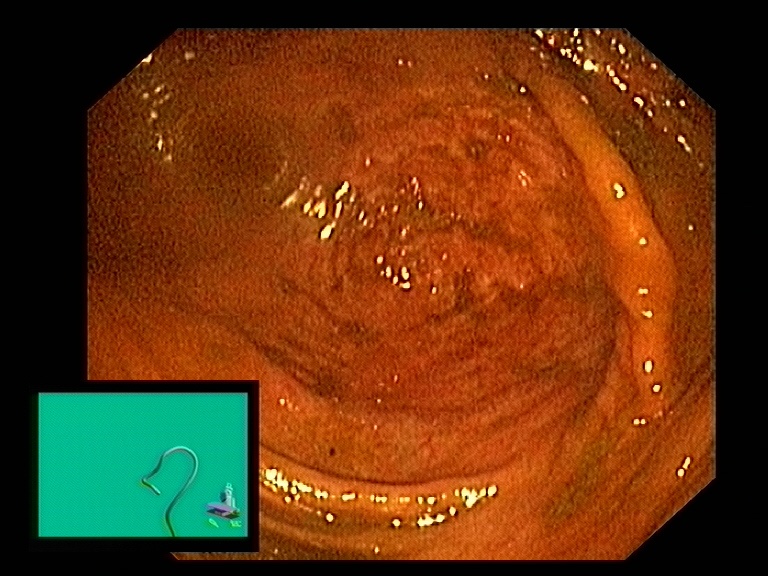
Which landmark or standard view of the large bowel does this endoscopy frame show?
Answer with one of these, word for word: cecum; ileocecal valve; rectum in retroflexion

cecum